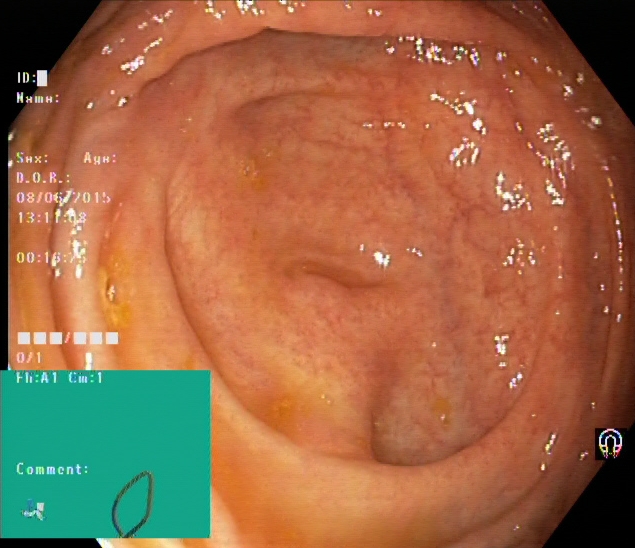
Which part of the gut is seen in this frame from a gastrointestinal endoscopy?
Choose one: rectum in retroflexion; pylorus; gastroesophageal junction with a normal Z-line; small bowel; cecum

cecum